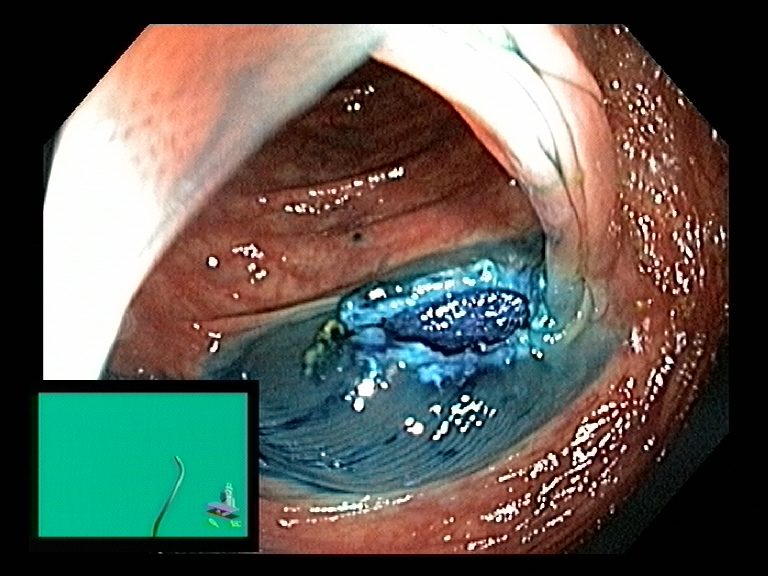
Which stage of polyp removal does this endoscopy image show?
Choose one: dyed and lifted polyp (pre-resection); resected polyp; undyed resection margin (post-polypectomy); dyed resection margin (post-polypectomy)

dyed resection margin (post-polypectomy)